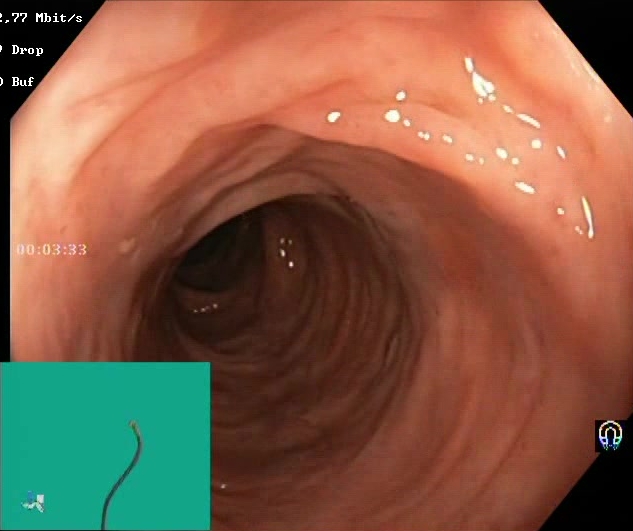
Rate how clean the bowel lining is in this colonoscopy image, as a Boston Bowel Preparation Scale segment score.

Boston Bowel Preparation Scale score 2–3 (adequate preparation)